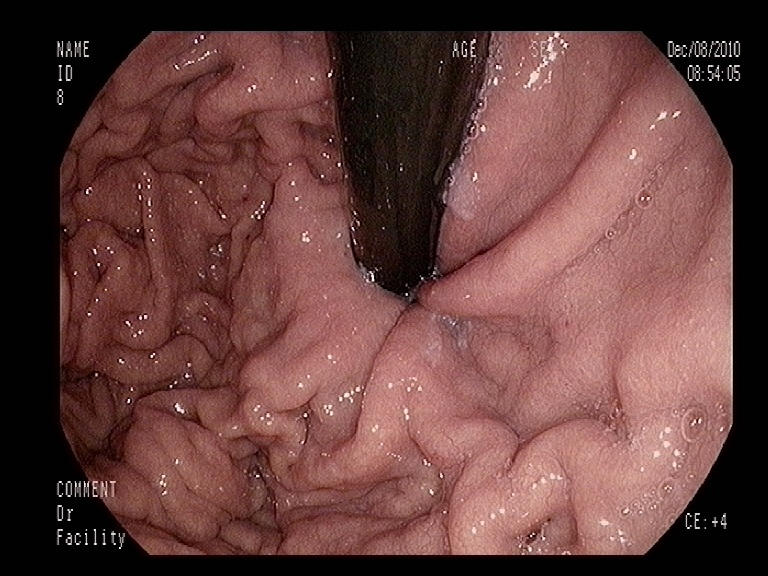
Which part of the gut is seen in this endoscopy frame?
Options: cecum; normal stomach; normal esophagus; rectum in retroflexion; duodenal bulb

normal stomach